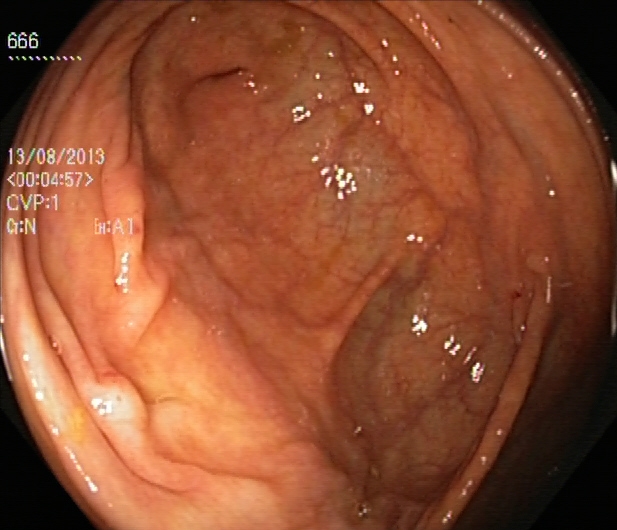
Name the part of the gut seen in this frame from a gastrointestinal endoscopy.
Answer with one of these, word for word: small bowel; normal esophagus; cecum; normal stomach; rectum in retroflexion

cecum